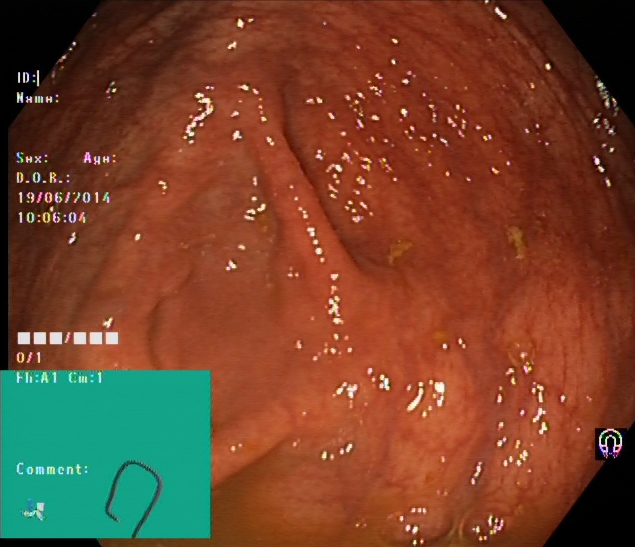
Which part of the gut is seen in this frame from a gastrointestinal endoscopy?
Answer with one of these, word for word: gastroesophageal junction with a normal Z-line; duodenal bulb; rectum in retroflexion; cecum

cecum